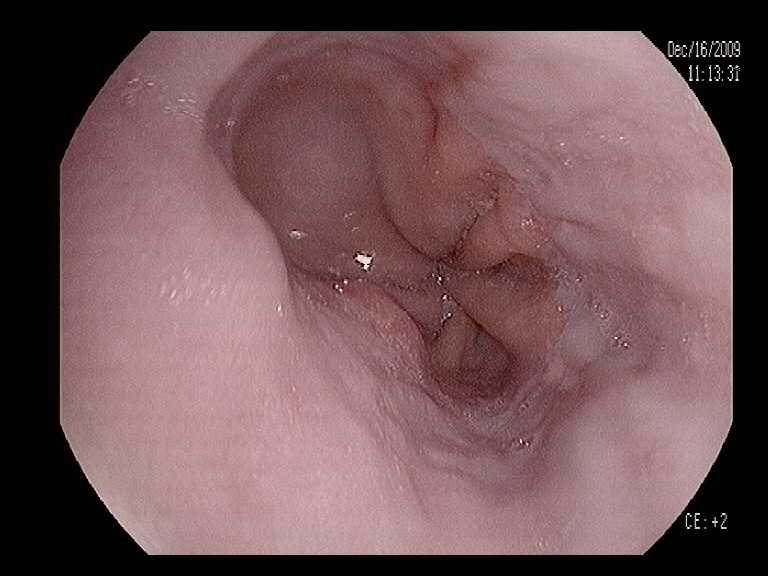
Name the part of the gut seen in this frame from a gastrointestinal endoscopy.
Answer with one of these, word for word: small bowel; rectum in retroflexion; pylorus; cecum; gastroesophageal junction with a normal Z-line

gastroesophageal junction with a normal Z-line